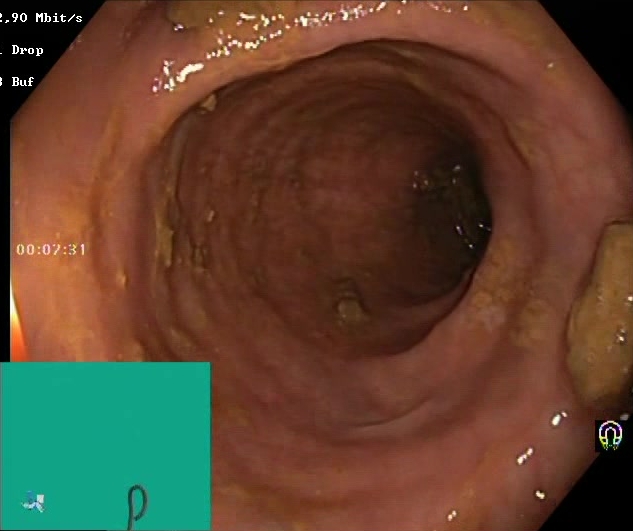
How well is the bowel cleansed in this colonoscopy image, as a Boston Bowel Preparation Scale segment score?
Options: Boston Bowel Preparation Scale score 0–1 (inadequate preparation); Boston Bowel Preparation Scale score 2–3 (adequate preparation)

Boston Bowel Preparation Scale score 2–3 (adequate preparation)